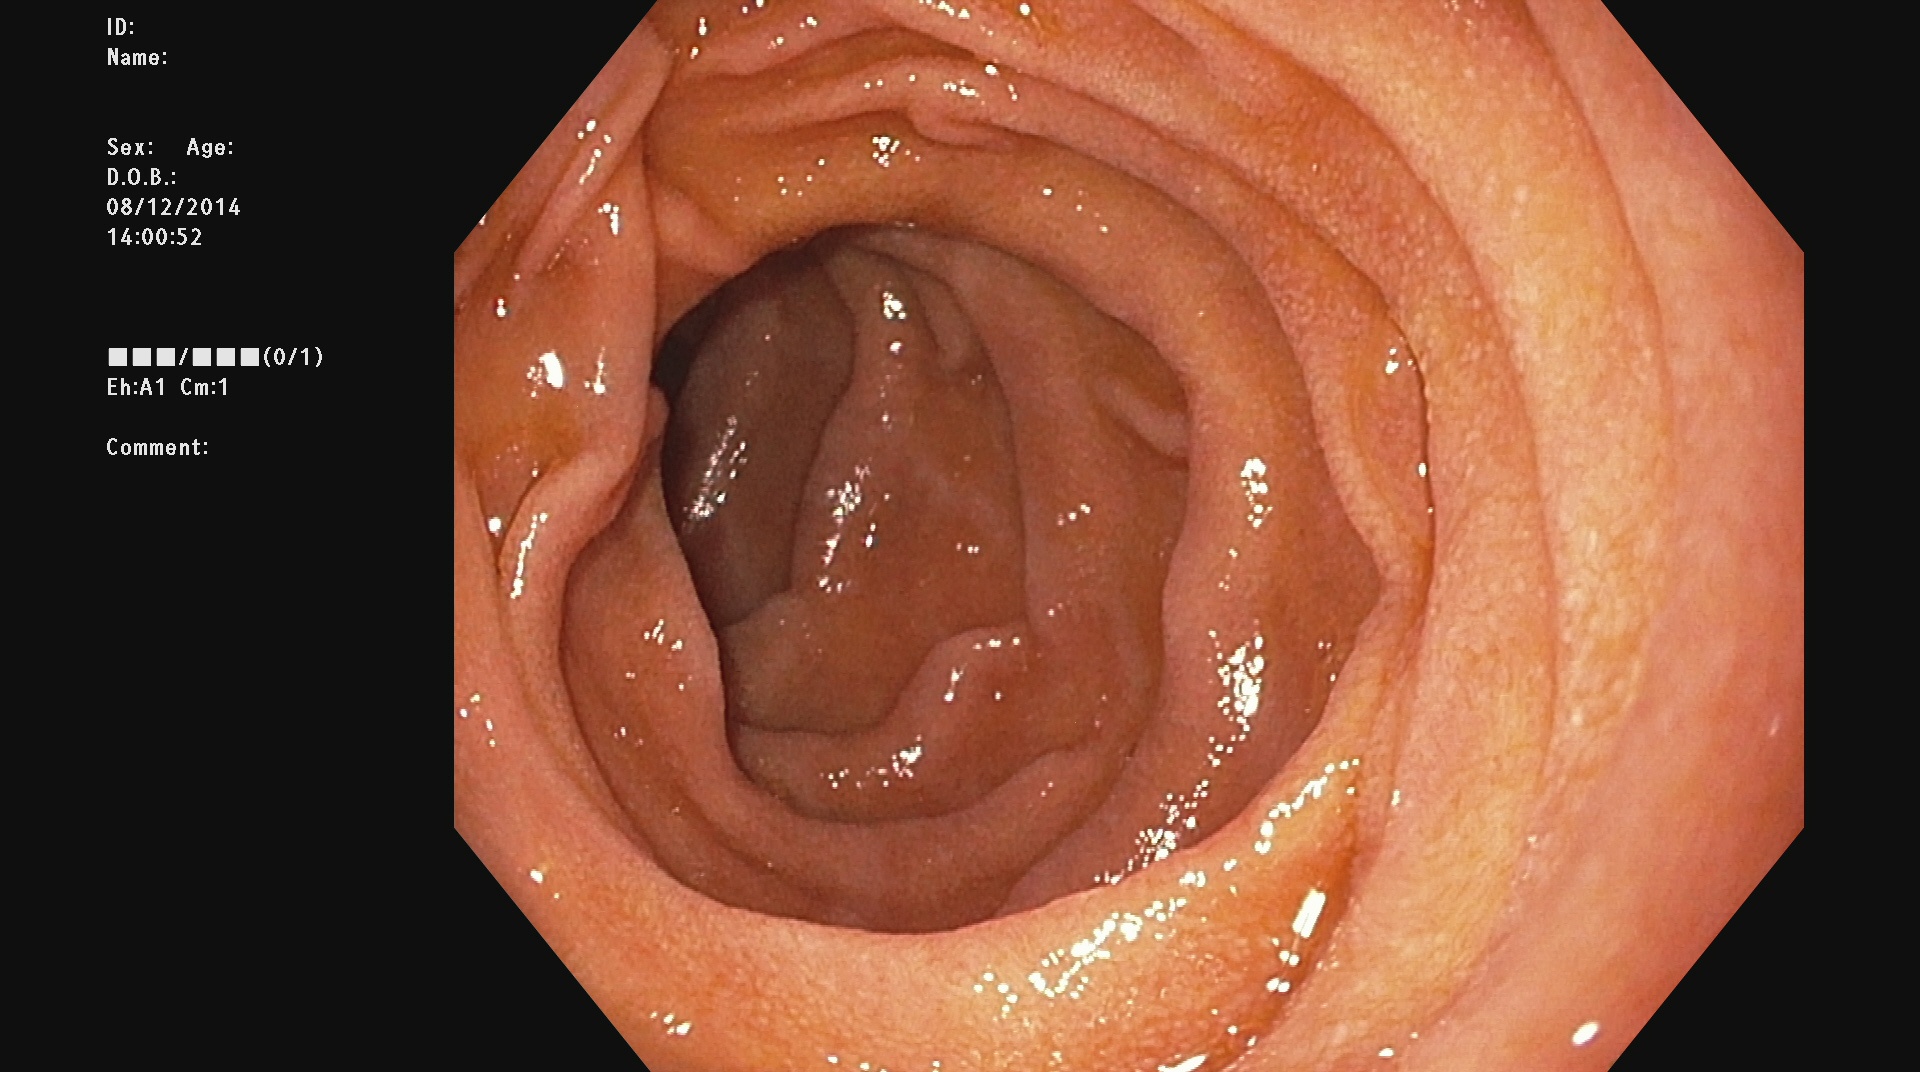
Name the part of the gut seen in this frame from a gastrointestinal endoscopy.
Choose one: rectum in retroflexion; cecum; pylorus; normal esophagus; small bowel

small bowel